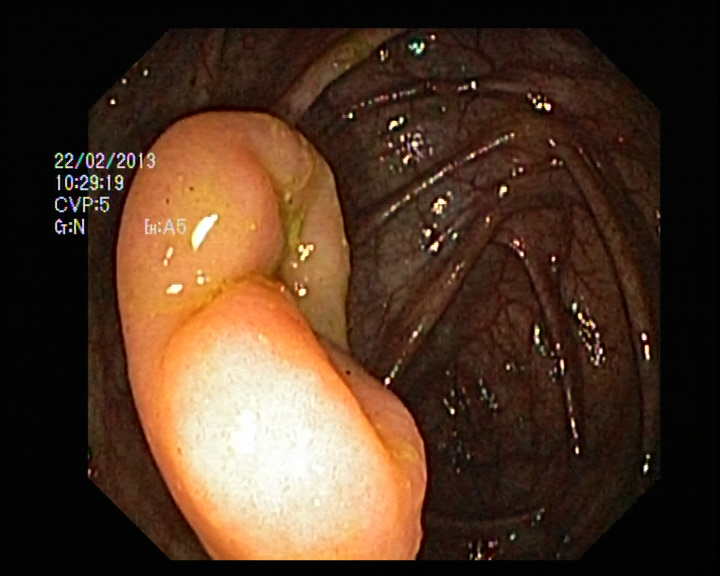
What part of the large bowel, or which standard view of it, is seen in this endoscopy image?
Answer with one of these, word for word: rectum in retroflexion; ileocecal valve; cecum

ileocecal valve